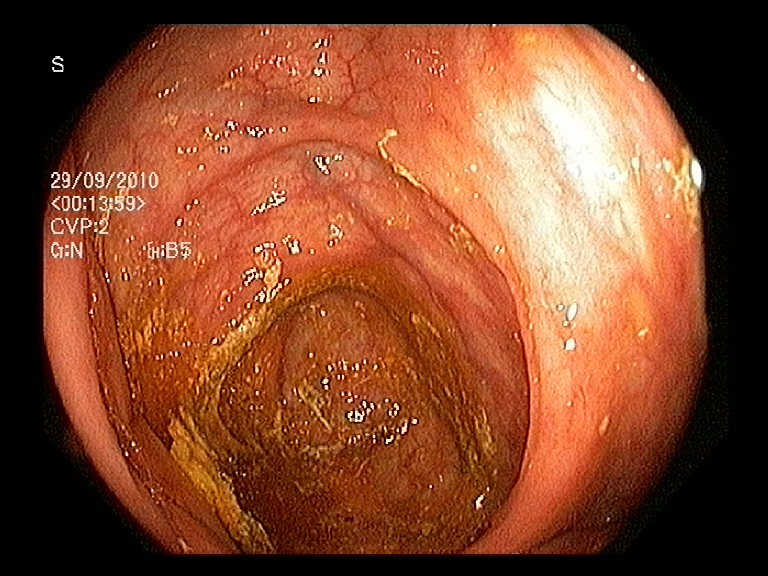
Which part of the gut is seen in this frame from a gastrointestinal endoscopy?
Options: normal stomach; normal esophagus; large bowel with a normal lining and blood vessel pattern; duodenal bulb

large bowel with a normal lining and blood vessel pattern